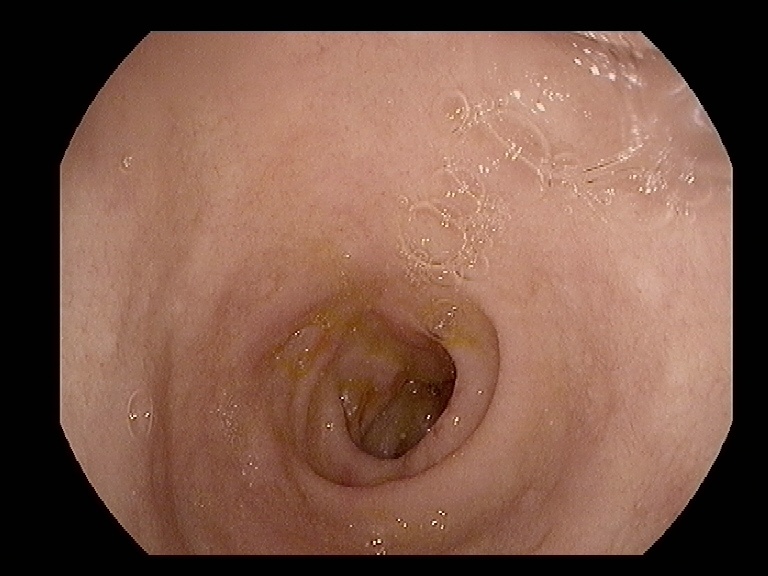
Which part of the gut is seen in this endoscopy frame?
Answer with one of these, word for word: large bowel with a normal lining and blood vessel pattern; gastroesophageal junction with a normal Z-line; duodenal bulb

duodenal bulb